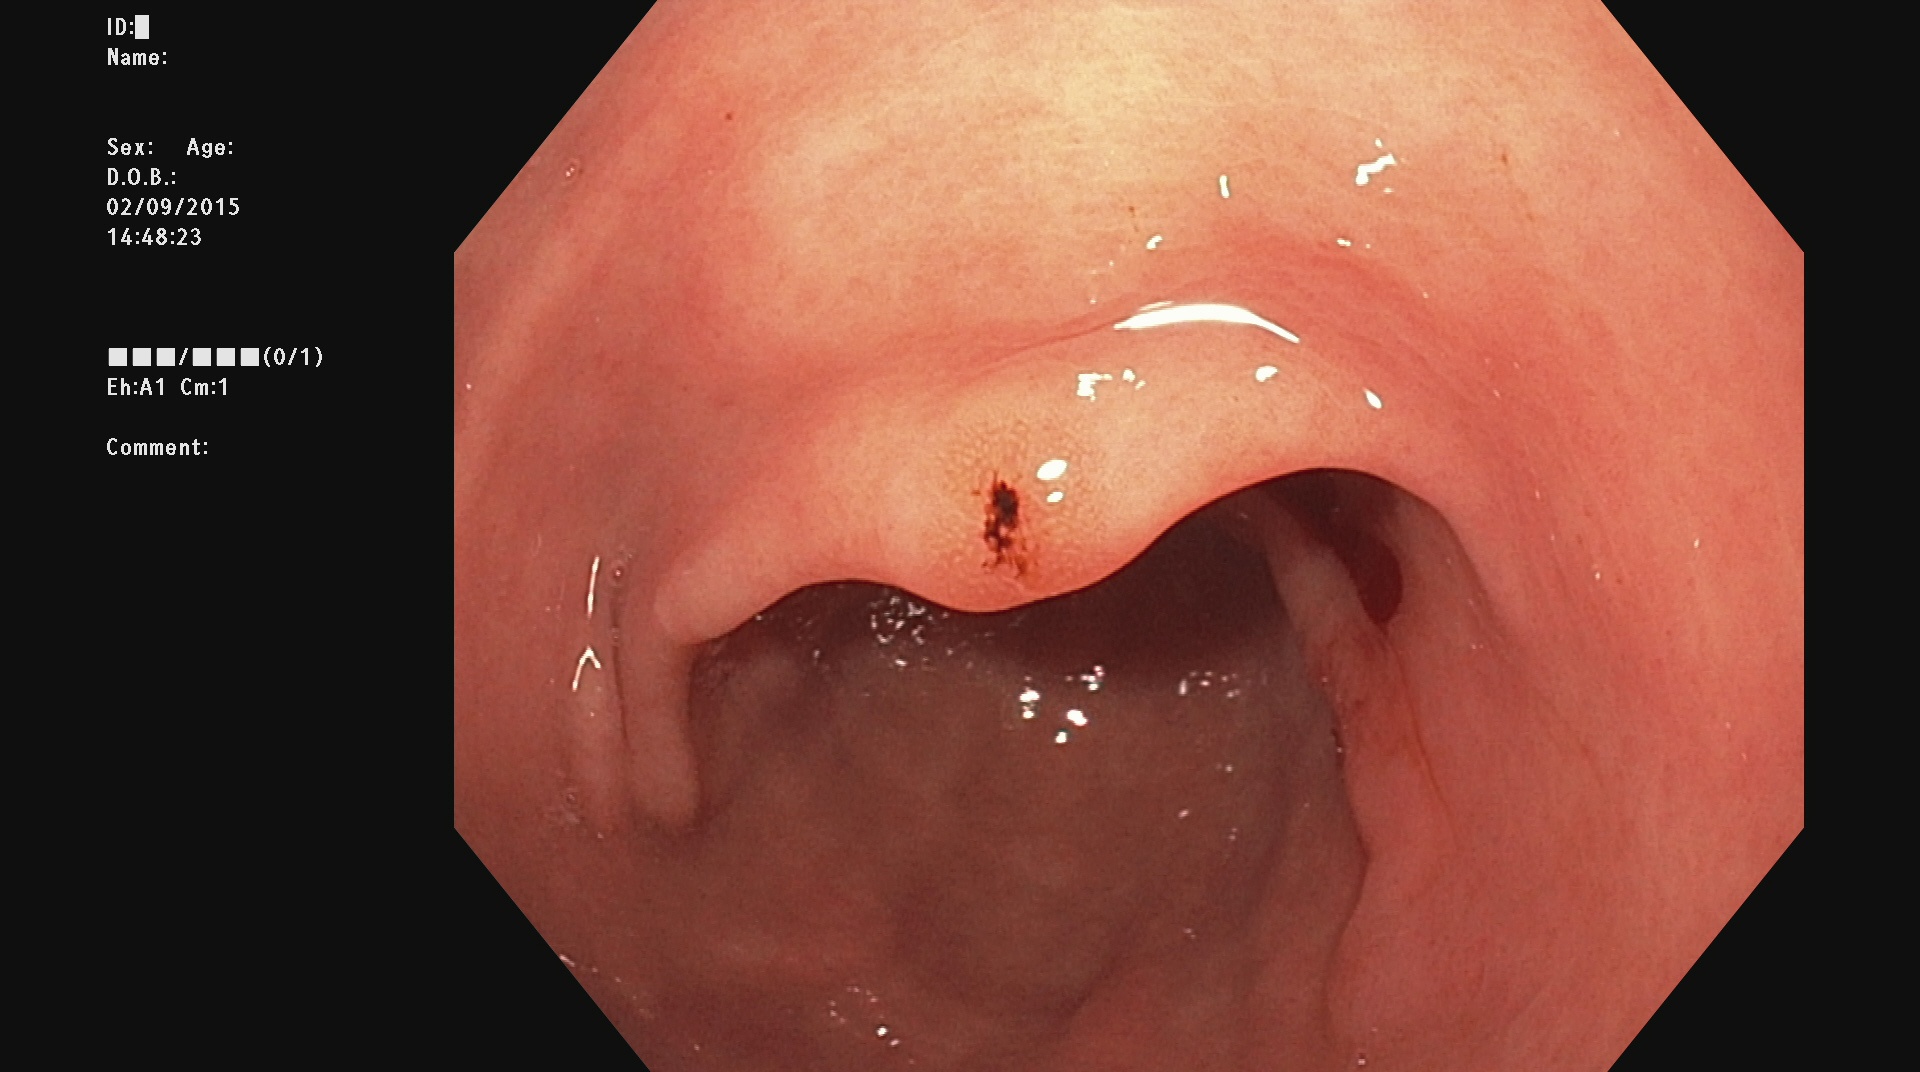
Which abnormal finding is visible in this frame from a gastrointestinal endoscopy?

colon polyp